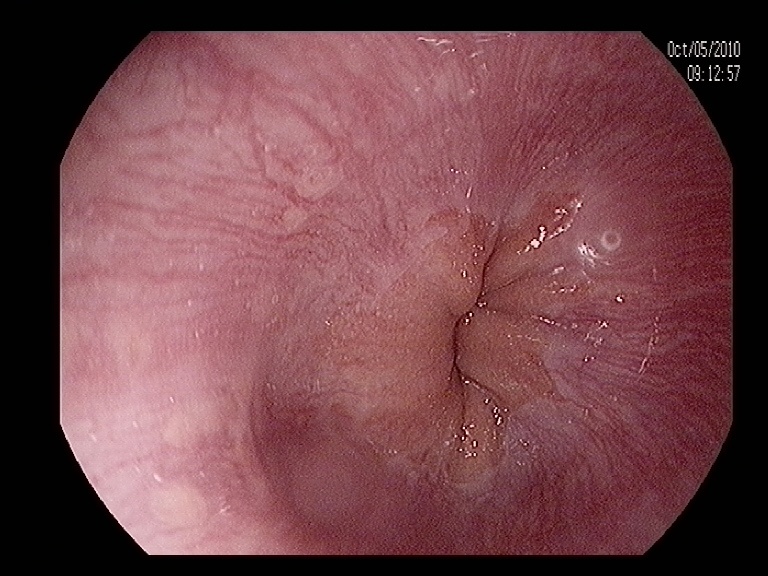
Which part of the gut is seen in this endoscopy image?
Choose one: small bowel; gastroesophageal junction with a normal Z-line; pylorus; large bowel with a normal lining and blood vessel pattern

gastroesophageal junction with a normal Z-line